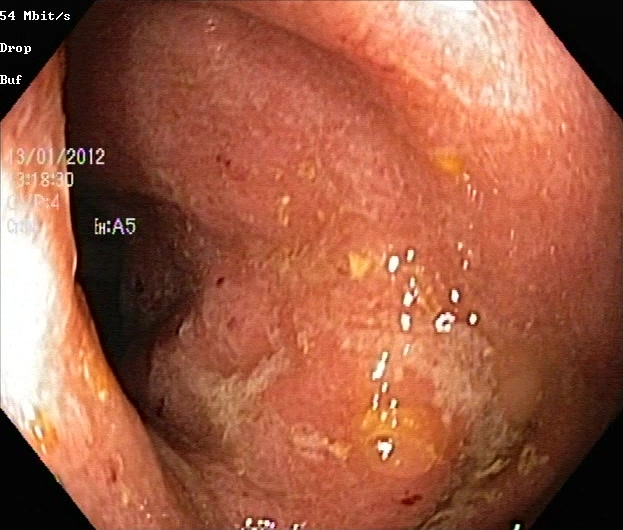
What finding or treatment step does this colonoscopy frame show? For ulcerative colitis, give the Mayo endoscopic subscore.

ulcerative colitis, Mayo endoscopic subscore 2